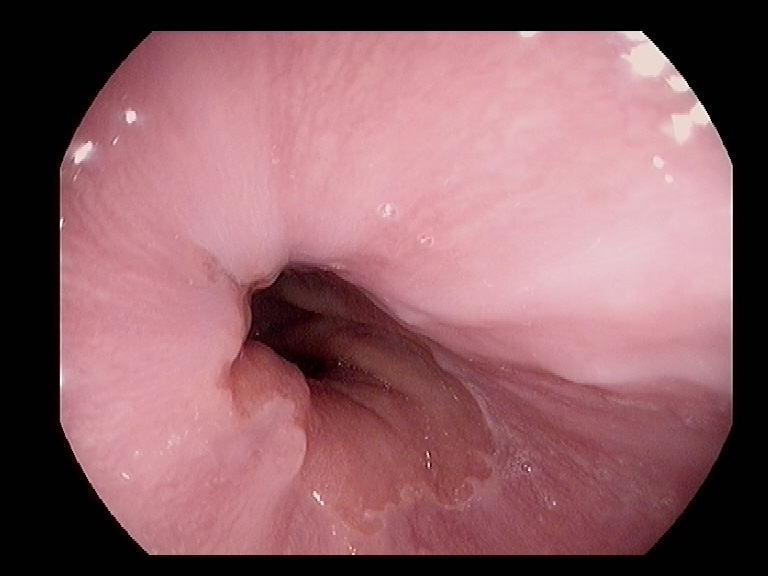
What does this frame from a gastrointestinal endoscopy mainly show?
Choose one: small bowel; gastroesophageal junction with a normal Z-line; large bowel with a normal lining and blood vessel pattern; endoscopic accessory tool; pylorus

gastroesophageal junction with a normal Z-line